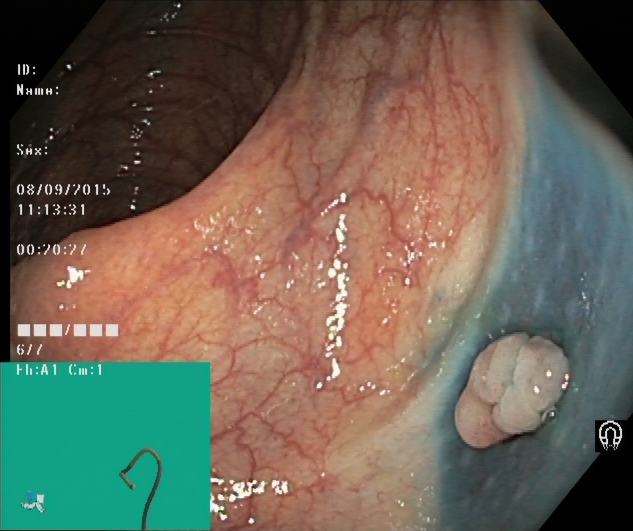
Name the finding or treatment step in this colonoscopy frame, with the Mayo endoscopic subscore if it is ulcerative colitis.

dyed and lifted polyp (pre-resection)